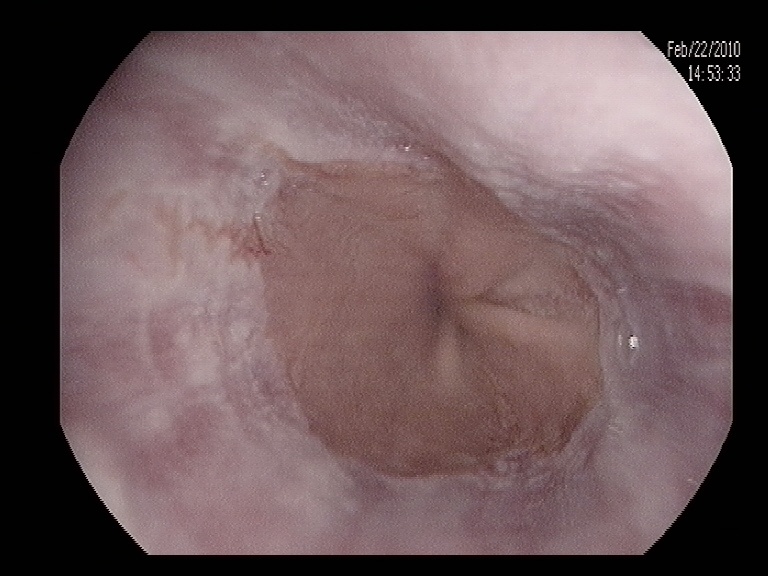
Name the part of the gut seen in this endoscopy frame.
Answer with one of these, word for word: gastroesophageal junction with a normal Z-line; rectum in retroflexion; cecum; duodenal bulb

gastroesophageal junction with a normal Z-line